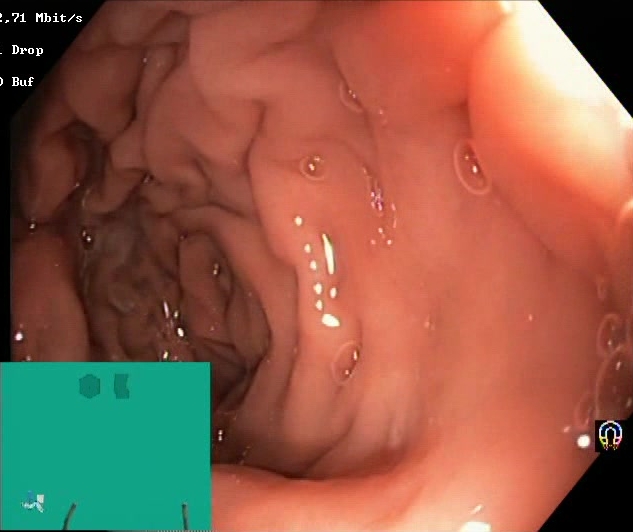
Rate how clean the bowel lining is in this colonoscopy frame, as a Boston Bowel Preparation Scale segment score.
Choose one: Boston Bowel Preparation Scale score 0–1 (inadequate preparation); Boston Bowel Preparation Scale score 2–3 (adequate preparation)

Boston Bowel Preparation Scale score 2–3 (adequate preparation)